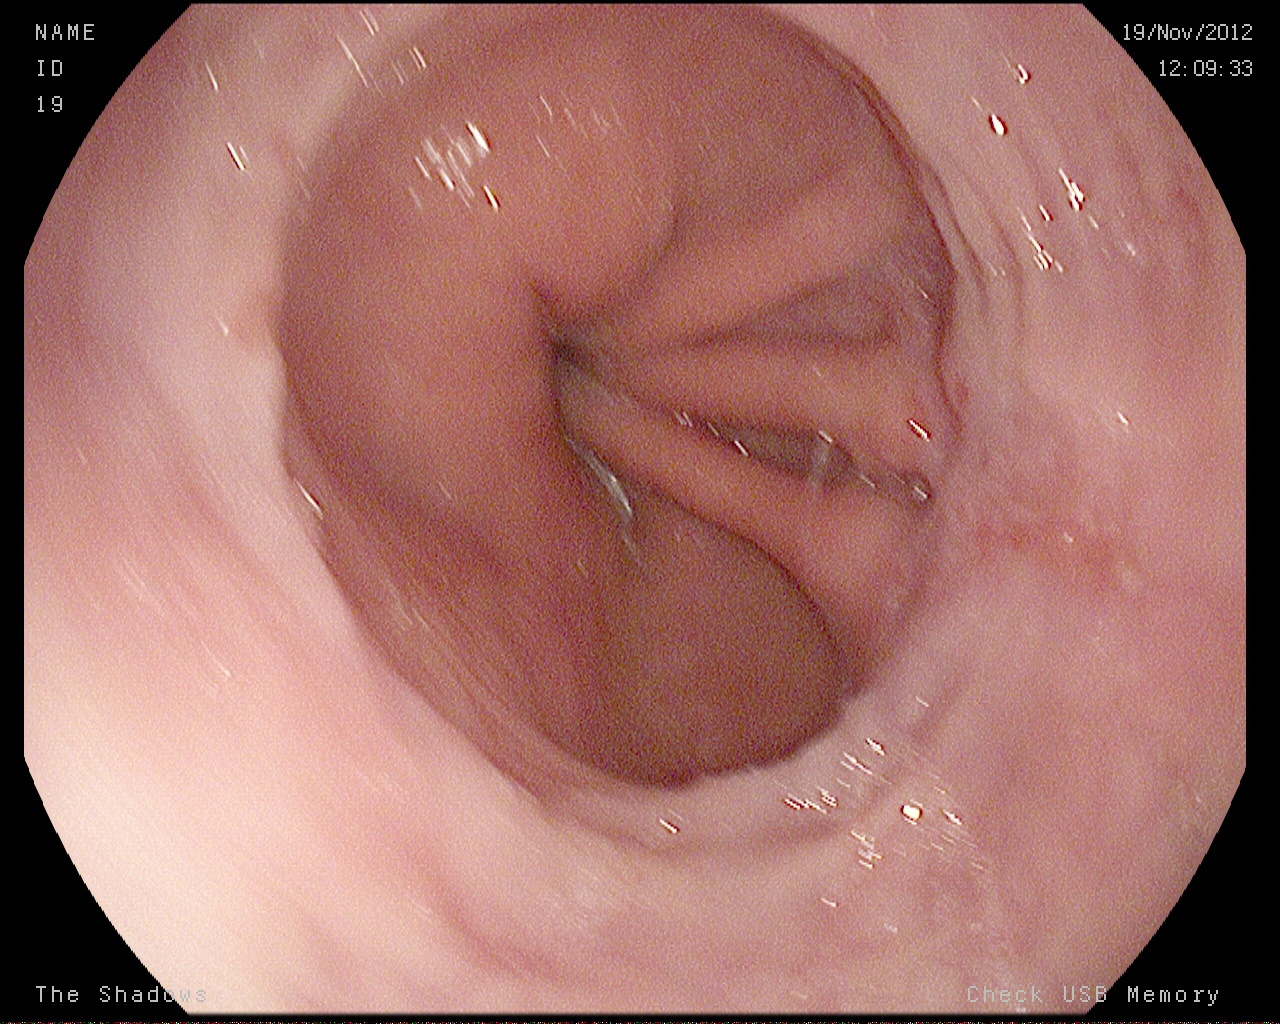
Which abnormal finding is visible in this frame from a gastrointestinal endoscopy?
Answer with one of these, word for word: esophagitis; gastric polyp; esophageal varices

esophagitis